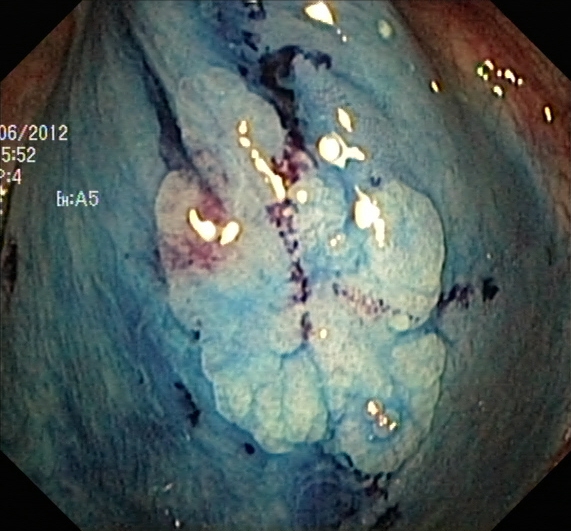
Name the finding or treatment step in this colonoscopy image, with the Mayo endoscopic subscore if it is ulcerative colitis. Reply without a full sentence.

dyed and lifted polyp (pre-resection)